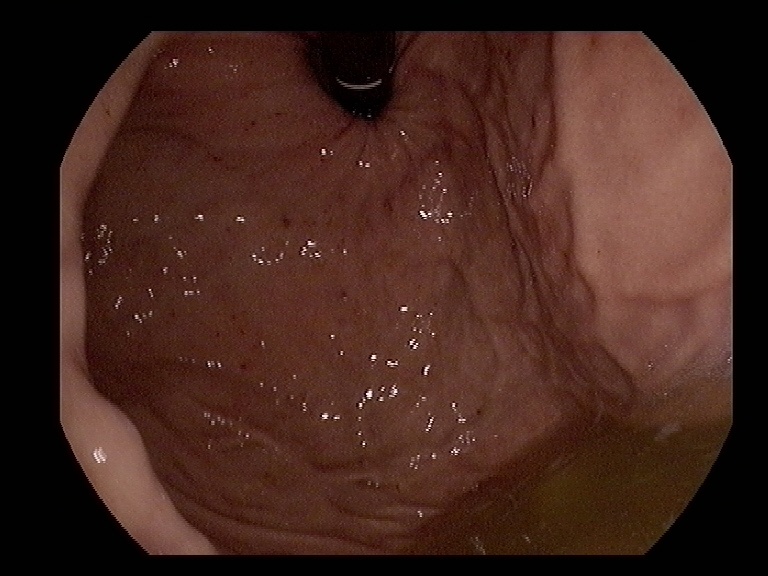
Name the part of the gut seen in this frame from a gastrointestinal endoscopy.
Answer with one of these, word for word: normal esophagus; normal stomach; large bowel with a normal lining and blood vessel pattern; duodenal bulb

normal stomach